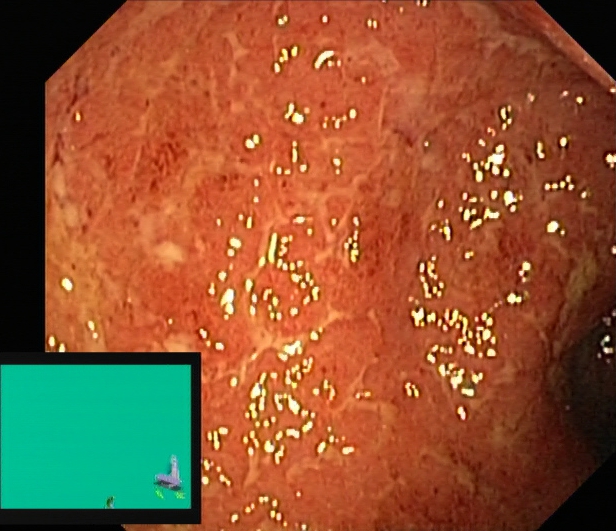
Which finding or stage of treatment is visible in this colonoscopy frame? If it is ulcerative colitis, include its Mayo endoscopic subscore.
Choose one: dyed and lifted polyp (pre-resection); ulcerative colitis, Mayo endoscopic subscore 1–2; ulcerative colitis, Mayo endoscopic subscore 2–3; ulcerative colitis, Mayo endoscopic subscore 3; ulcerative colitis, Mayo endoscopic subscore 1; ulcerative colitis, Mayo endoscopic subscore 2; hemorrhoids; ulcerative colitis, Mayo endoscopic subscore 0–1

ulcerative colitis, Mayo endoscopic subscore 2